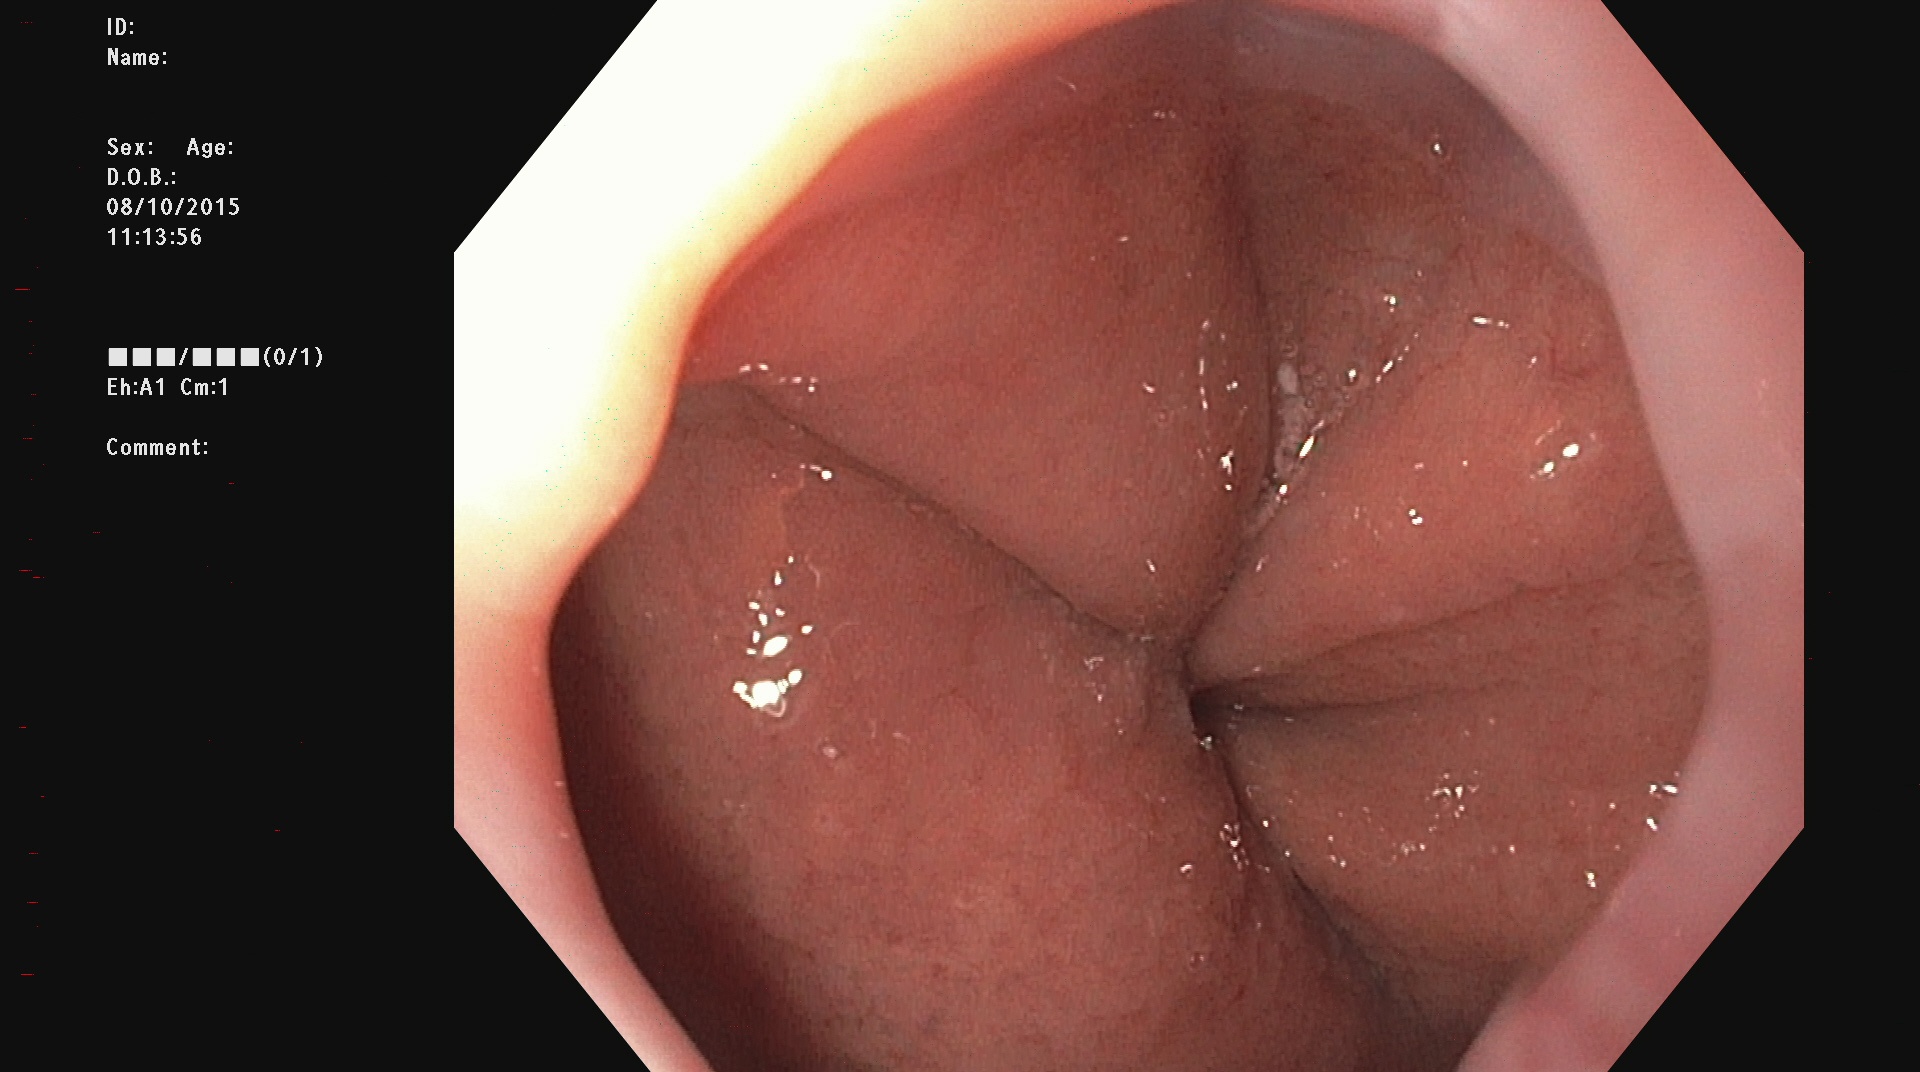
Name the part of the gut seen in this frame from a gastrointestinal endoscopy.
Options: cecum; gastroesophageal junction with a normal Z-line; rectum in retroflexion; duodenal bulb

gastroesophageal junction with a normal Z-line